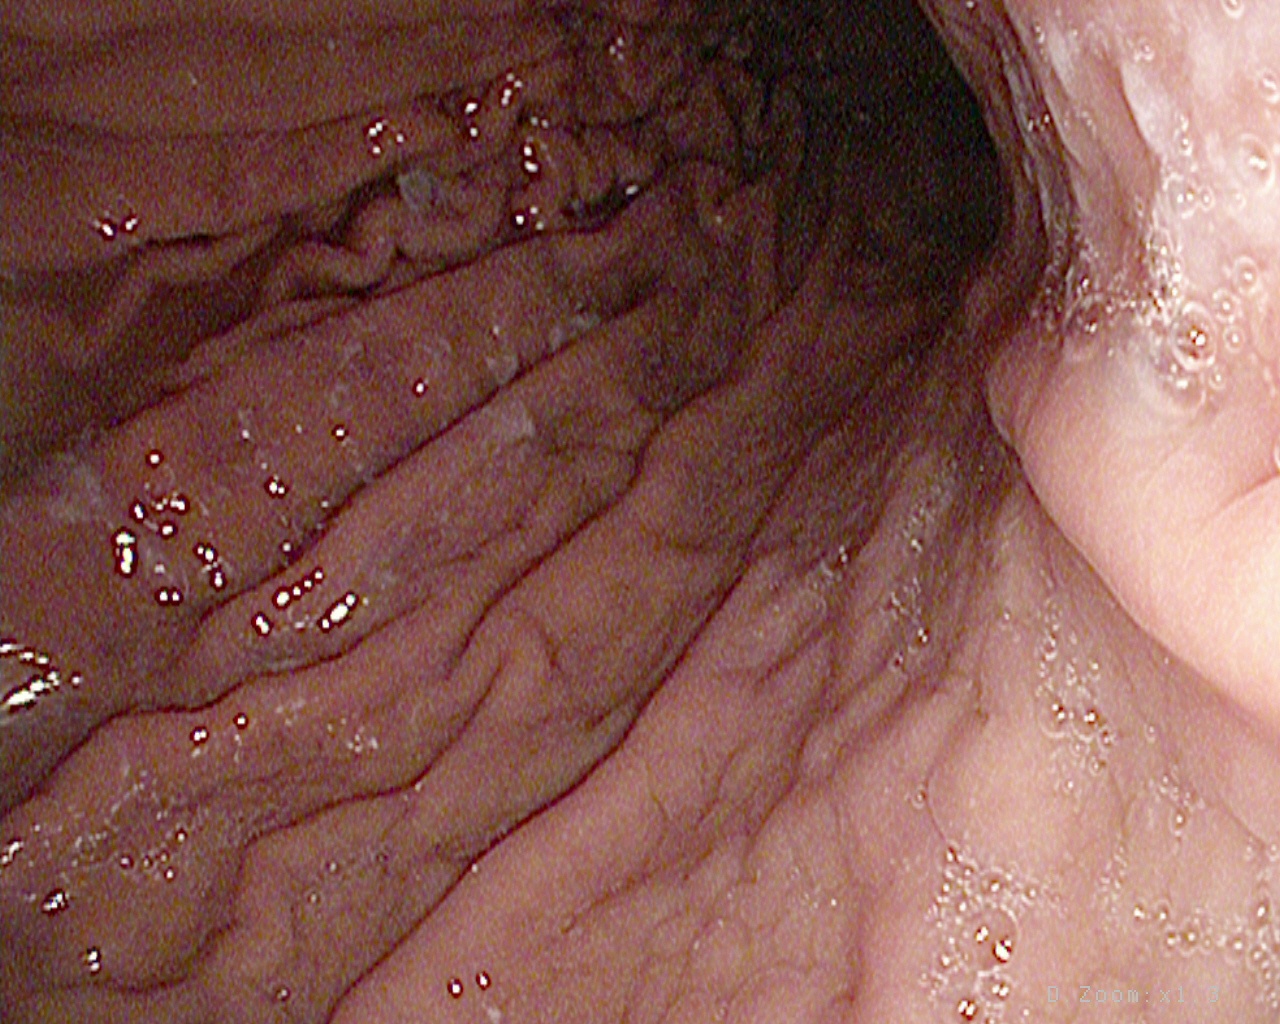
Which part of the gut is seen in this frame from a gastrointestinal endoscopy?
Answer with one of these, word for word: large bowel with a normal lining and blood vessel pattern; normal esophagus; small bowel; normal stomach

normal stomach